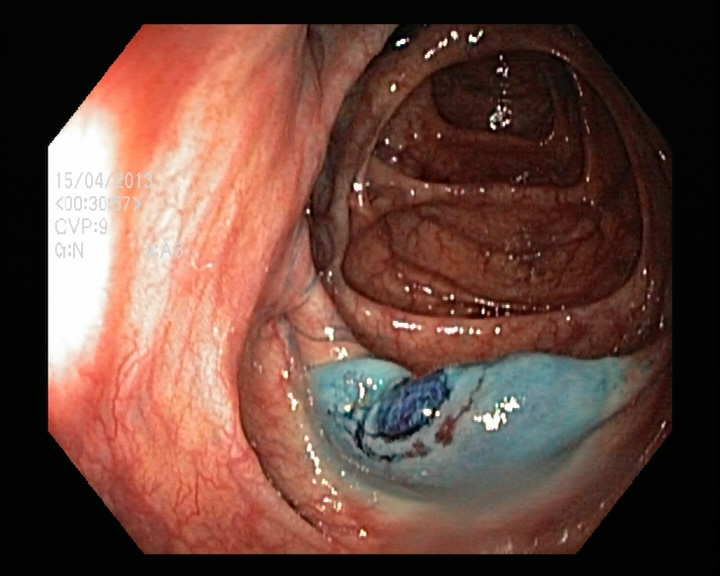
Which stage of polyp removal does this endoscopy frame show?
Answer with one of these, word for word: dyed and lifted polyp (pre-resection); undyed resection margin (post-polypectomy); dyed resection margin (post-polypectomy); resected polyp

dyed resection margin (post-polypectomy)